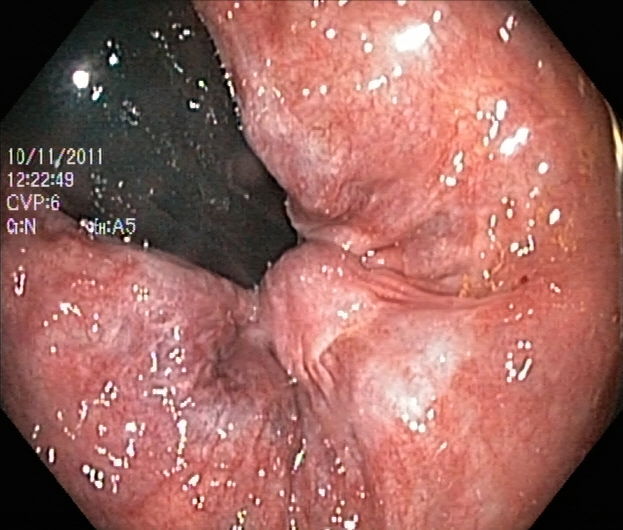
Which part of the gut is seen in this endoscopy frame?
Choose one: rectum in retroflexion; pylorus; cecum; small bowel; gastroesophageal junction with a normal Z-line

rectum in retroflexion